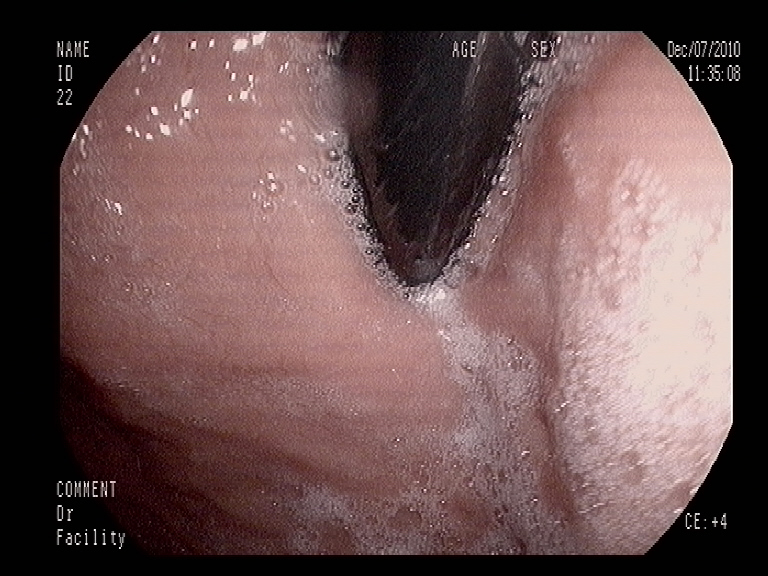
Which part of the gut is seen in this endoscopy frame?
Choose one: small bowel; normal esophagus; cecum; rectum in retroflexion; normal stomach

normal stomach